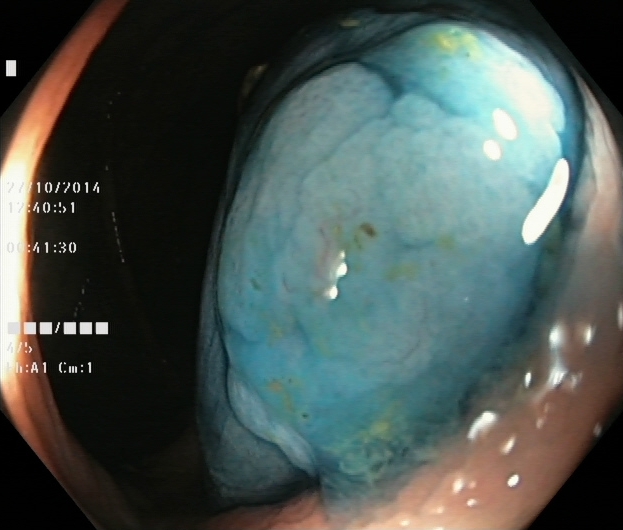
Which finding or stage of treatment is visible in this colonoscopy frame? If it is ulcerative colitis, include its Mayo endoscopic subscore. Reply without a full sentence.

dyed and lifted polyp (pre-resection)